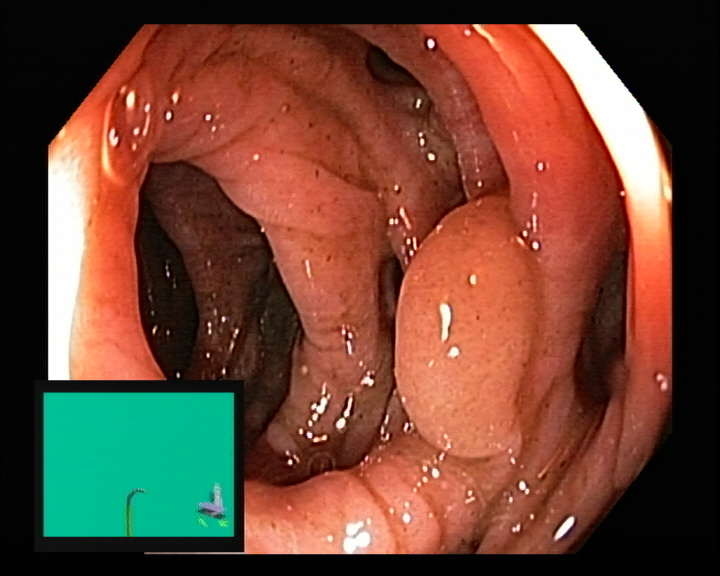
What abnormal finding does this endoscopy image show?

colon polyp